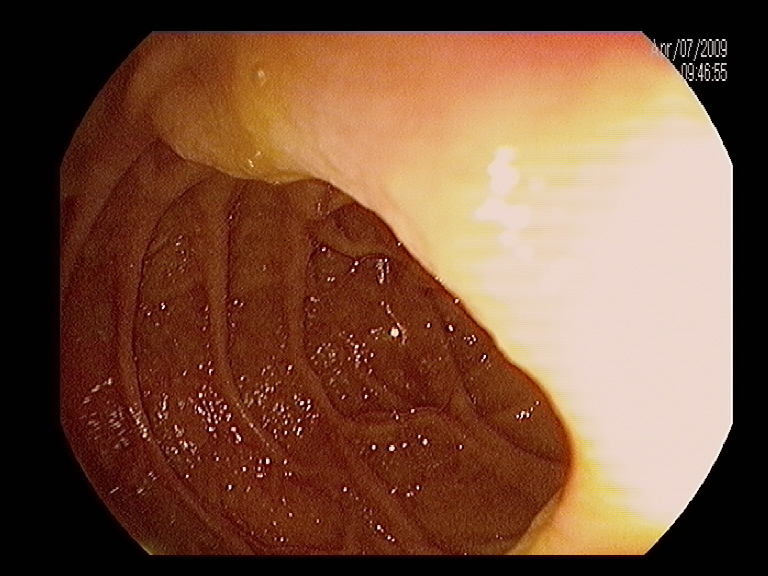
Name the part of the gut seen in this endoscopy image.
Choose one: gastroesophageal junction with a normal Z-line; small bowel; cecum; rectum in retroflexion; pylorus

small bowel